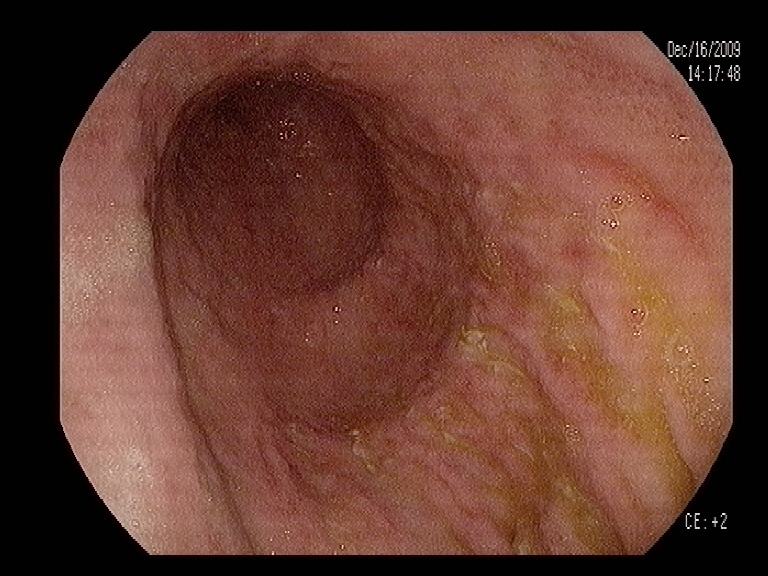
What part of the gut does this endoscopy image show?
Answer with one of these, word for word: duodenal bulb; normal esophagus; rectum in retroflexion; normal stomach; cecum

normal stomach